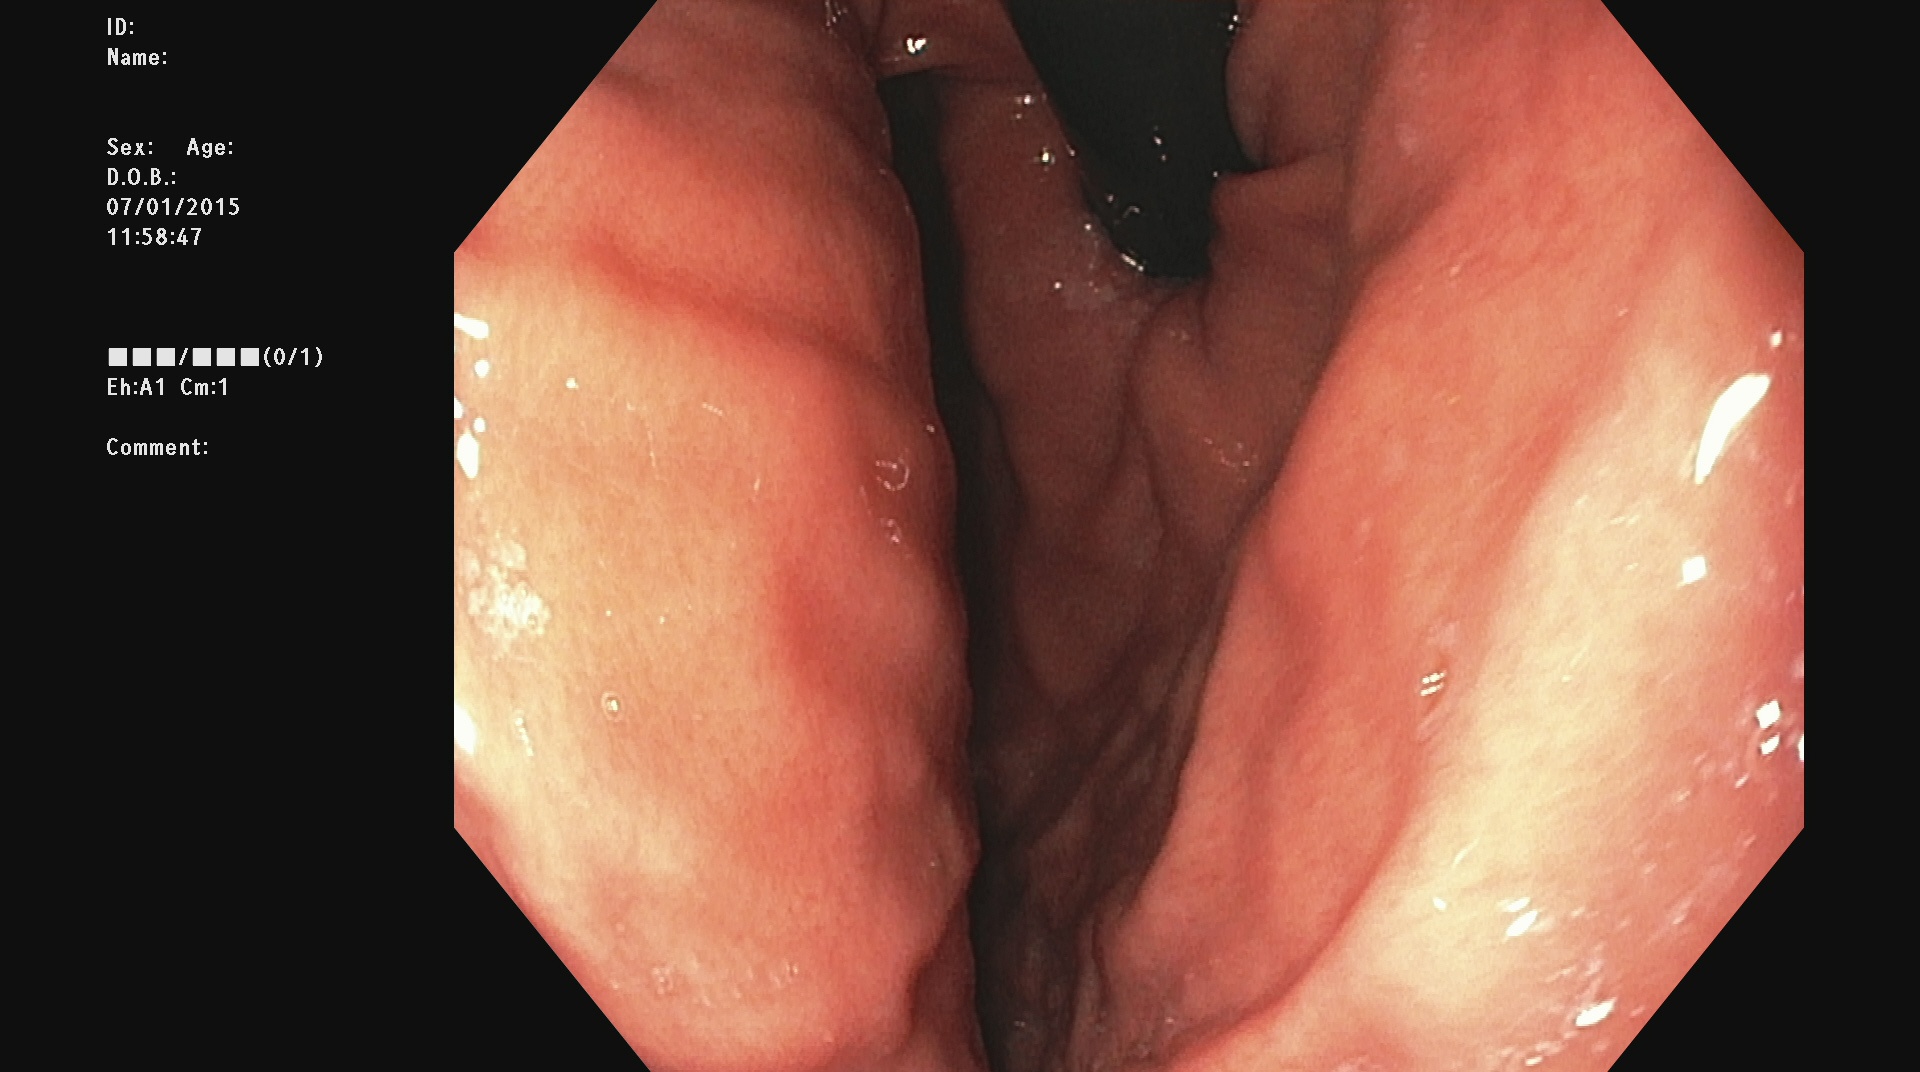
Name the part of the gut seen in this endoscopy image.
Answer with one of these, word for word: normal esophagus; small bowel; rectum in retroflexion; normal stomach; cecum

normal stomach